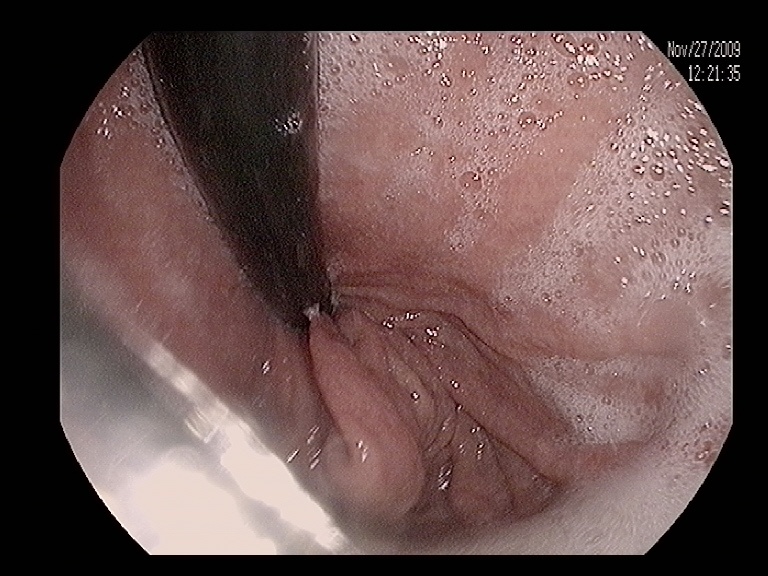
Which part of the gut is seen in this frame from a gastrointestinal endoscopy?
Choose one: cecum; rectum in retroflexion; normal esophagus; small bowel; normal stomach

normal stomach